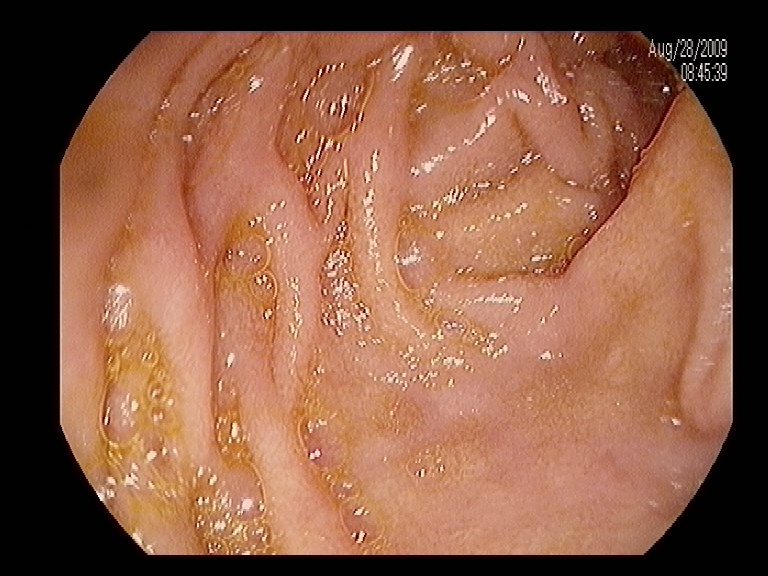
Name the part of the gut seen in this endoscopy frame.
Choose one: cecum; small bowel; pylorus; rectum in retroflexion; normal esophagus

small bowel